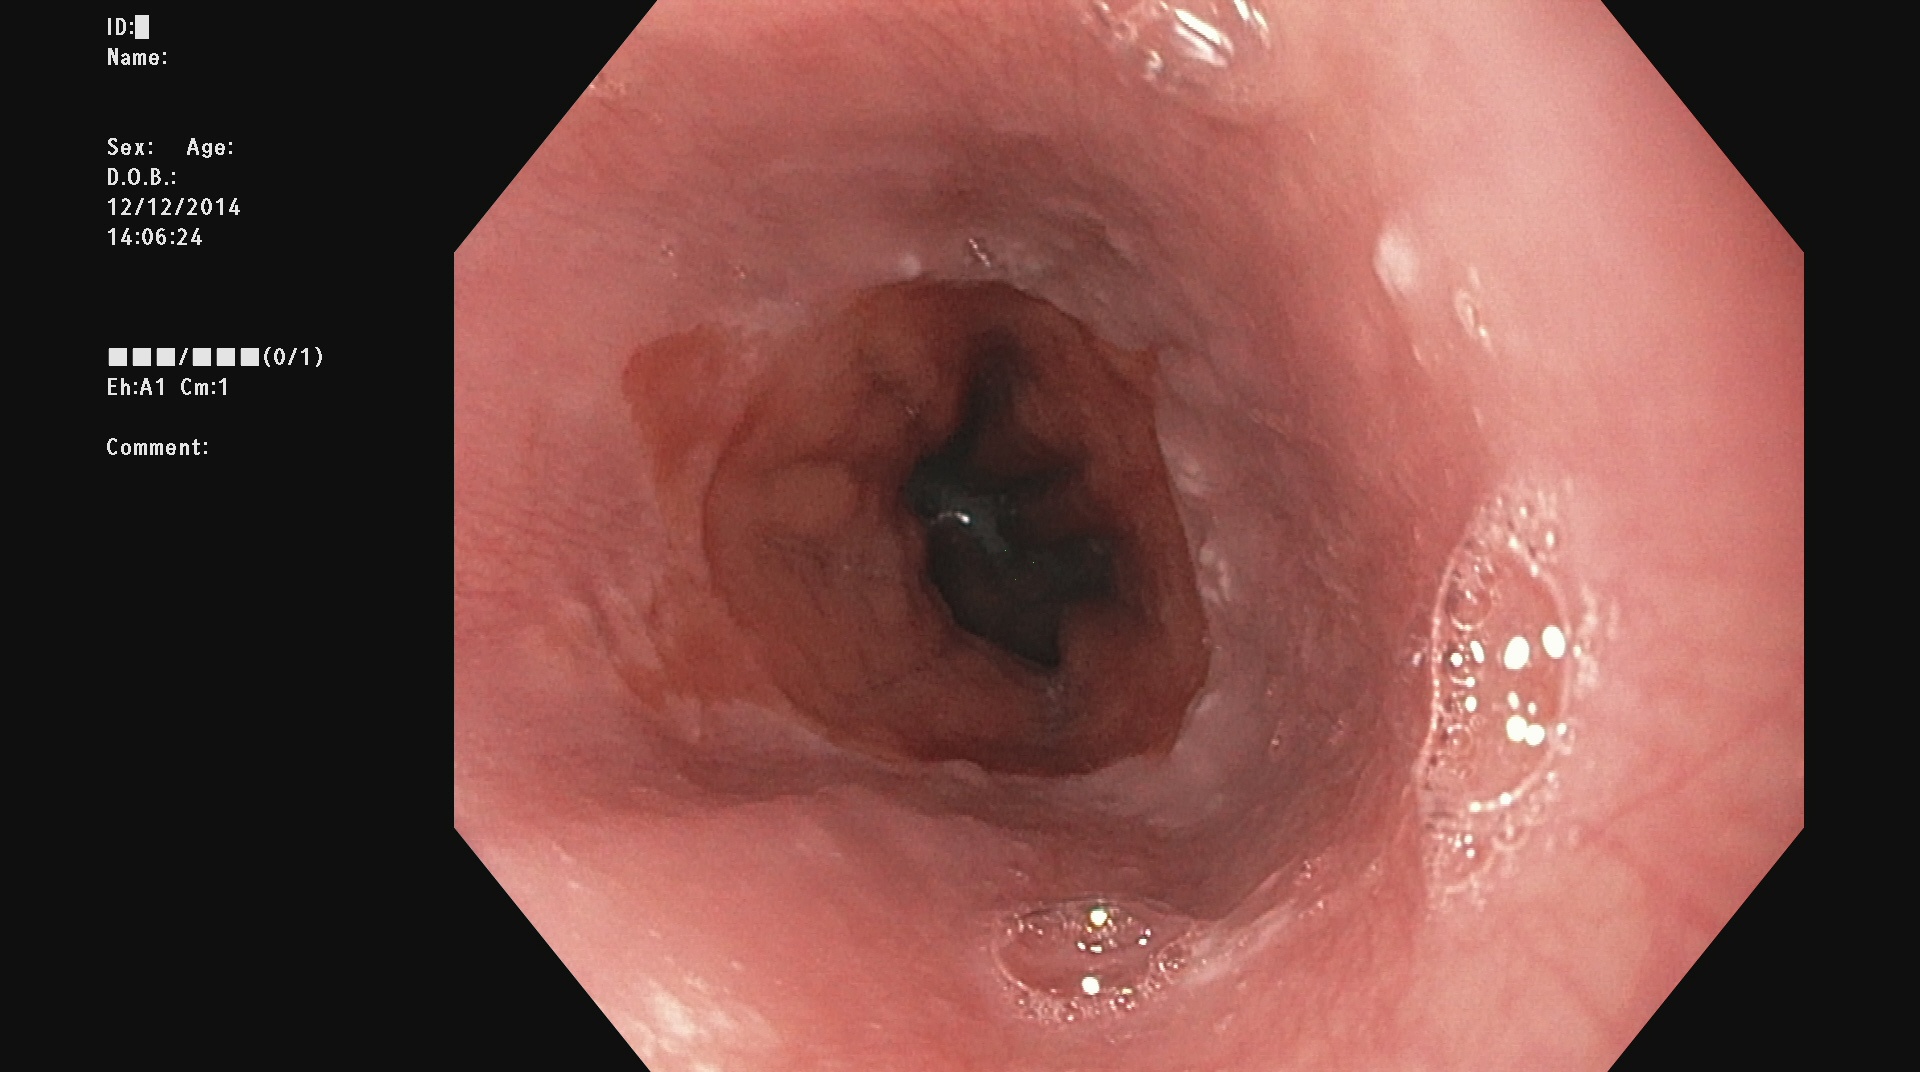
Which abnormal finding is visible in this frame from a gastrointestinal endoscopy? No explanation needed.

Barrett's esophagus